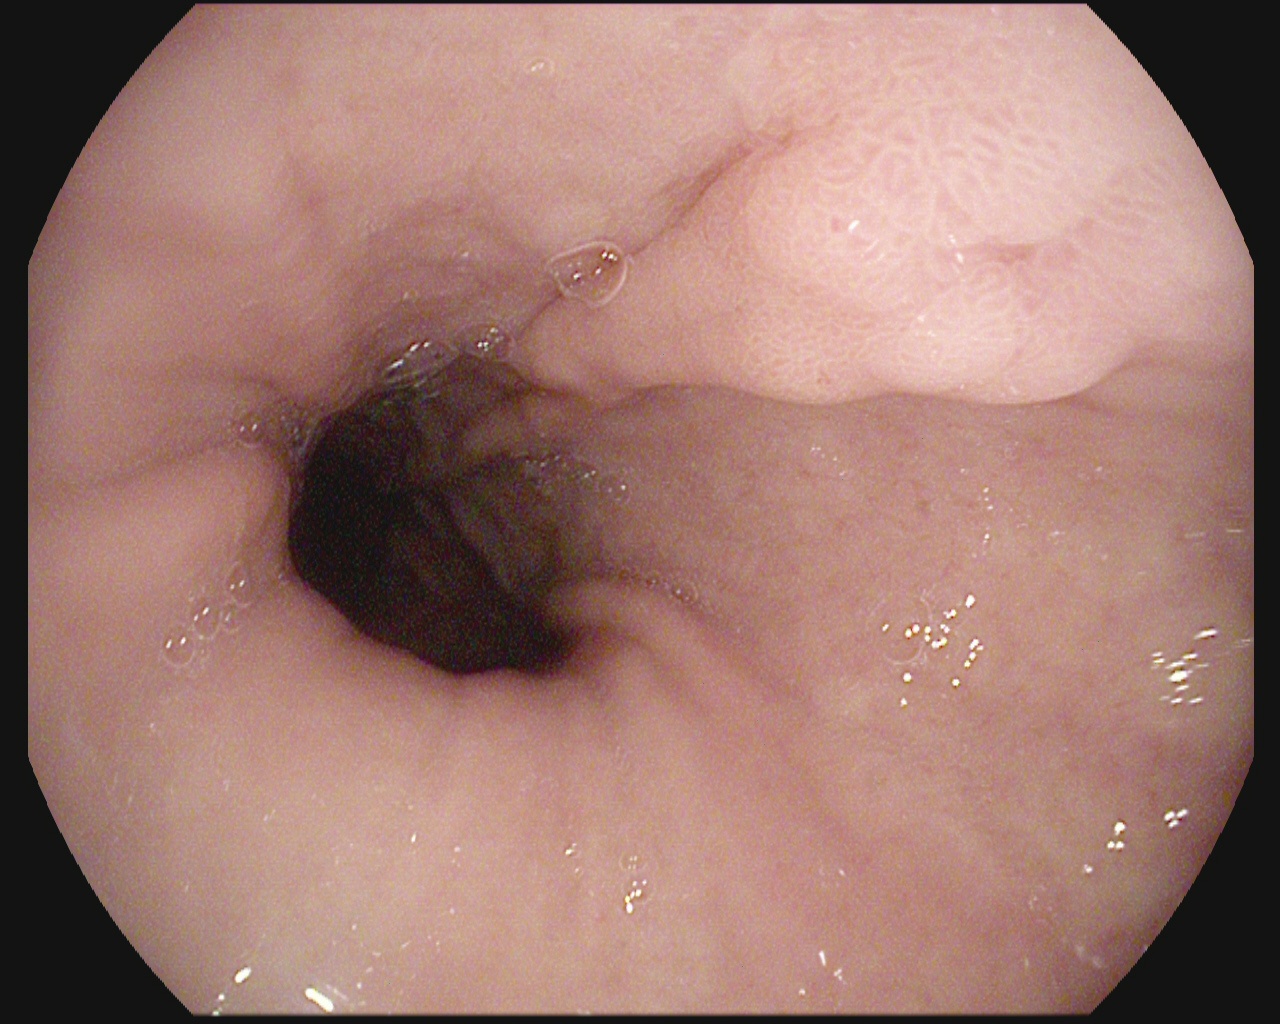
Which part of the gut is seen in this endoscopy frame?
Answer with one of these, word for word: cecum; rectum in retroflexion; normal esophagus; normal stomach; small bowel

normal stomach